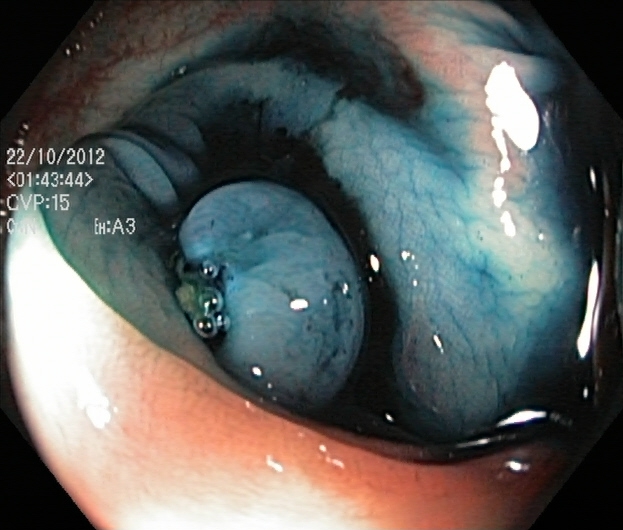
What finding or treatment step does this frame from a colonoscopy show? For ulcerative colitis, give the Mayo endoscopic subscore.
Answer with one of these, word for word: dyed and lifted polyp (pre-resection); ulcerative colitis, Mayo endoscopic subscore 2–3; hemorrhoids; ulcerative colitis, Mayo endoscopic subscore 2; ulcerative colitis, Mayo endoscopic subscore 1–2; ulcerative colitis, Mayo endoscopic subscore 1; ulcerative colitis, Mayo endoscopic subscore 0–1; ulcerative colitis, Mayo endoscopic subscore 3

dyed and lifted polyp (pre-resection)